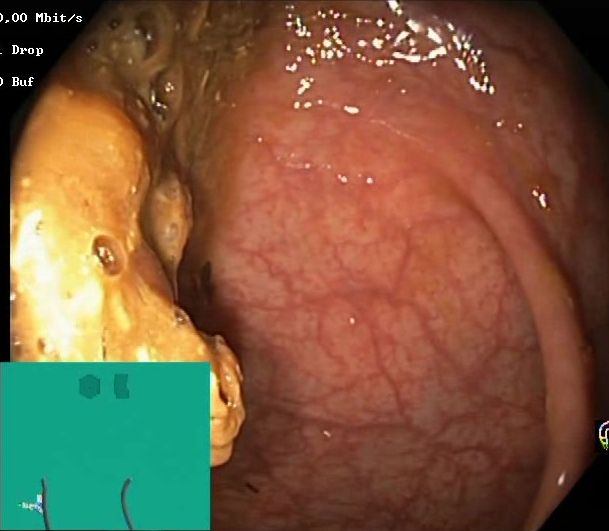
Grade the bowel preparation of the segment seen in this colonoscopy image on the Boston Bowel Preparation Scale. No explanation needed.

Boston Bowel Preparation Scale score 0–1 (inadequate preparation)